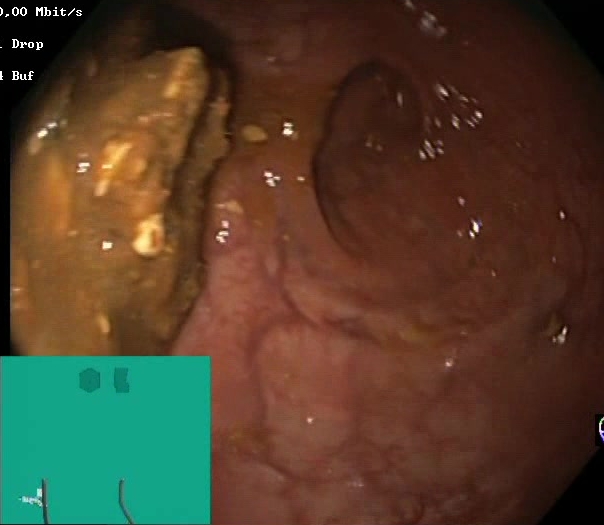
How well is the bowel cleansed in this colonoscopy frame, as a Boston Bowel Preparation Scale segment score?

Boston Bowel Preparation Scale score 0–1 (inadequate preparation)